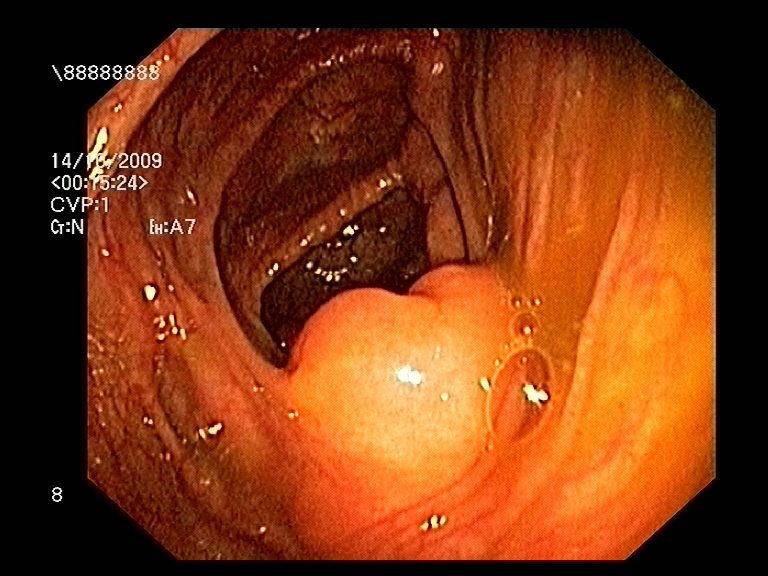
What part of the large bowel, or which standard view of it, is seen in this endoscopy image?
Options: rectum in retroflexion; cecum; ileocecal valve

ileocecal valve